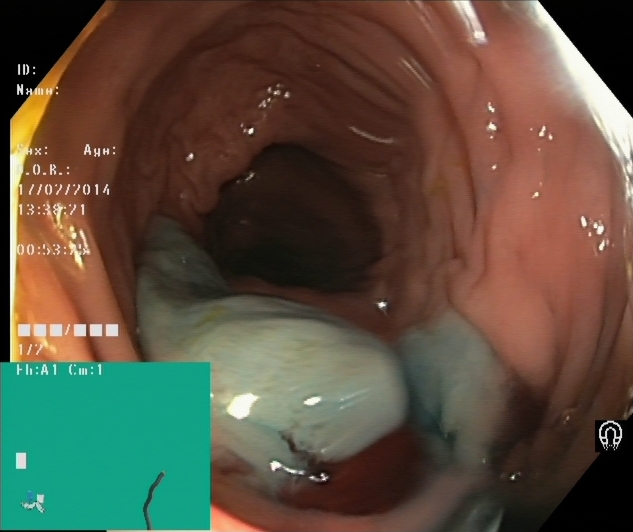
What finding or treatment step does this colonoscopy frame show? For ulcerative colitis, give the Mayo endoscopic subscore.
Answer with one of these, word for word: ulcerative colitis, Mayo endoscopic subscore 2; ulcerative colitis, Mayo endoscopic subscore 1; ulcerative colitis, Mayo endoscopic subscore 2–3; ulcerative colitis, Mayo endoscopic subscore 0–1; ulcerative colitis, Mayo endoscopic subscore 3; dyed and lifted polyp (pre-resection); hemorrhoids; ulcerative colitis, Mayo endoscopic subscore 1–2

dyed and lifted polyp (pre-resection)